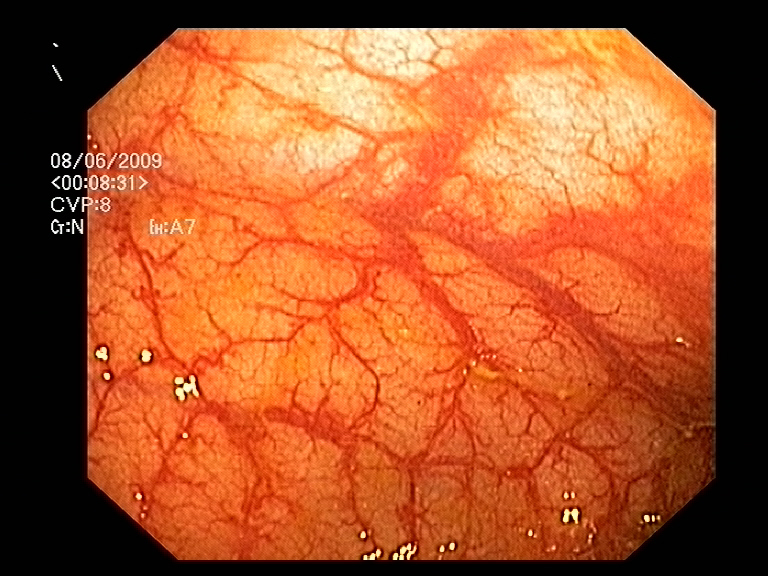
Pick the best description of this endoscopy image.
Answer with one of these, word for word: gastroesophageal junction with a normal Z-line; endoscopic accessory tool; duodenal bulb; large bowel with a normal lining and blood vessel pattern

large bowel with a normal lining and blood vessel pattern